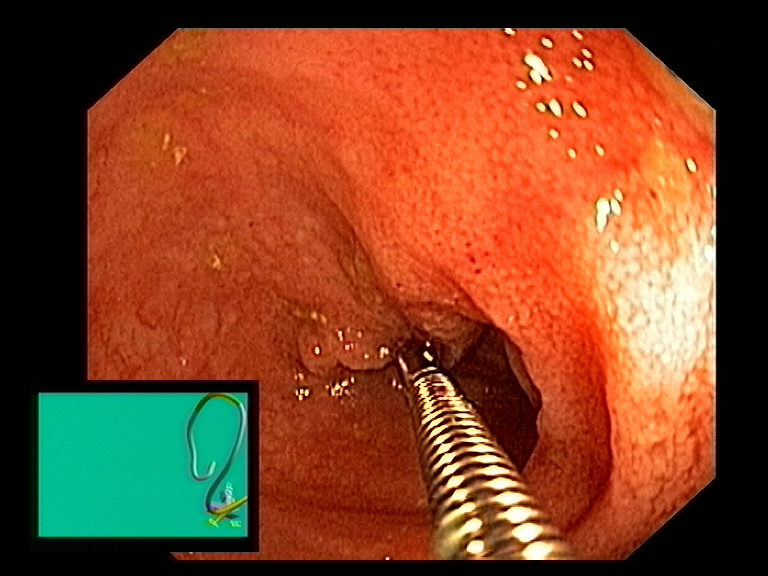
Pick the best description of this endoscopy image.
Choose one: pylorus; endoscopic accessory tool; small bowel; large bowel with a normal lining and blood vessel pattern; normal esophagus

endoscopic accessory tool